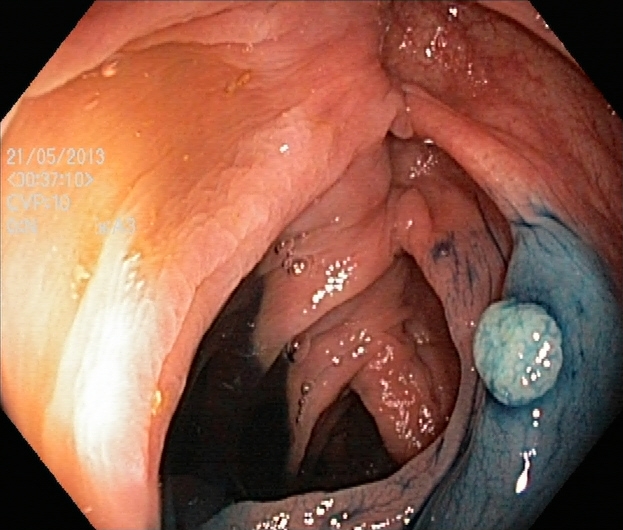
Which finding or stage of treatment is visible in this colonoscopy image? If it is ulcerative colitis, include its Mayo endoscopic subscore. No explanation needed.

dyed and lifted polyp (pre-resection)